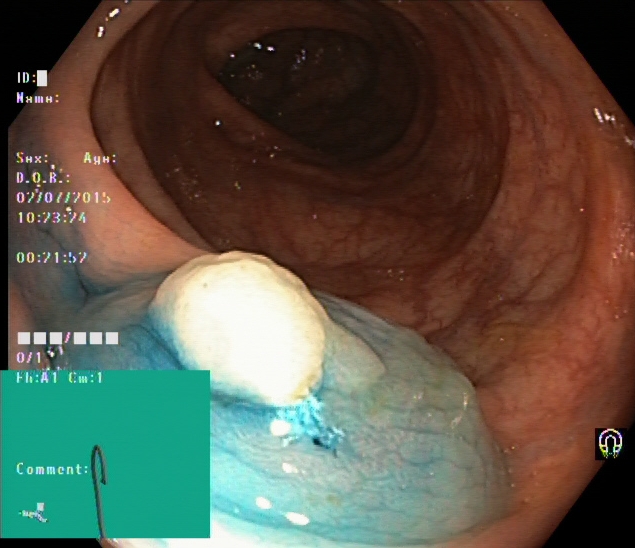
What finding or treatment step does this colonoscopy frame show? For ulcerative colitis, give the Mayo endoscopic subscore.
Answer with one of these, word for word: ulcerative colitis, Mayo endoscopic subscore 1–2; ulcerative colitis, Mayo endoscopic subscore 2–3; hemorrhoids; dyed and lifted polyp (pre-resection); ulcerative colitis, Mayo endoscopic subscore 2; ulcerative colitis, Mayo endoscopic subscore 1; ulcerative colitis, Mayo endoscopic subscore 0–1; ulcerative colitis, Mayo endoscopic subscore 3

dyed and lifted polyp (pre-resection)